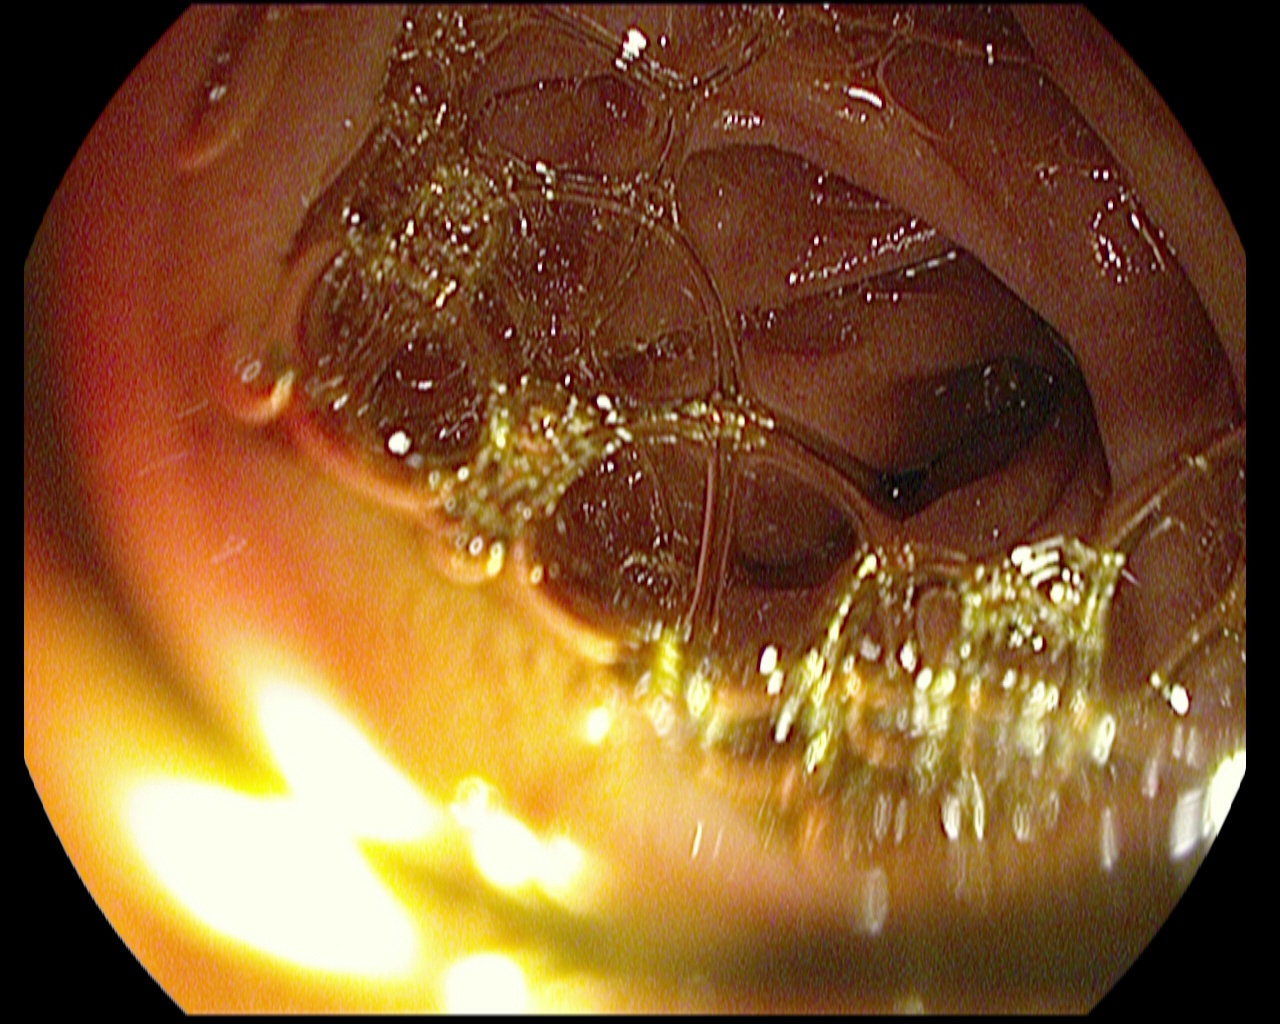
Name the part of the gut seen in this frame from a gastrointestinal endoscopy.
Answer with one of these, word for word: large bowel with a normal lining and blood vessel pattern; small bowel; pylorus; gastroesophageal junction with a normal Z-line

small bowel